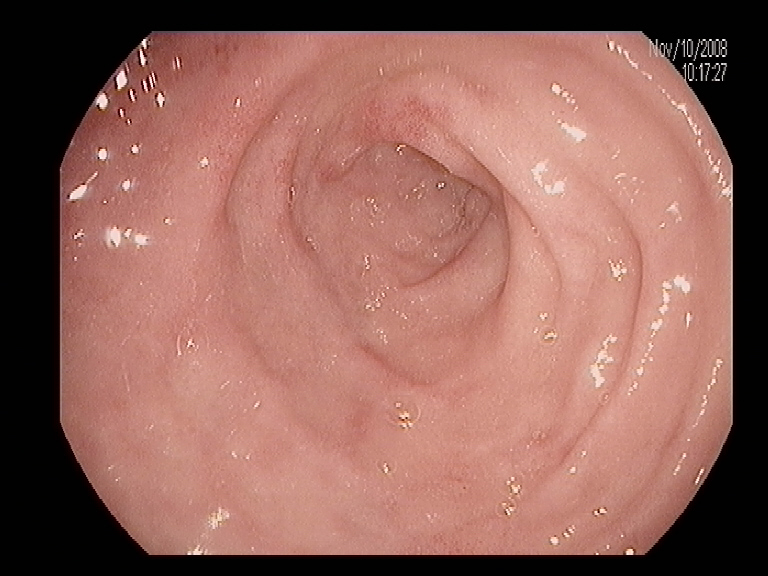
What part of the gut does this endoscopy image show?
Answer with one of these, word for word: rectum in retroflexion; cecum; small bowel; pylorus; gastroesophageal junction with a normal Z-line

small bowel